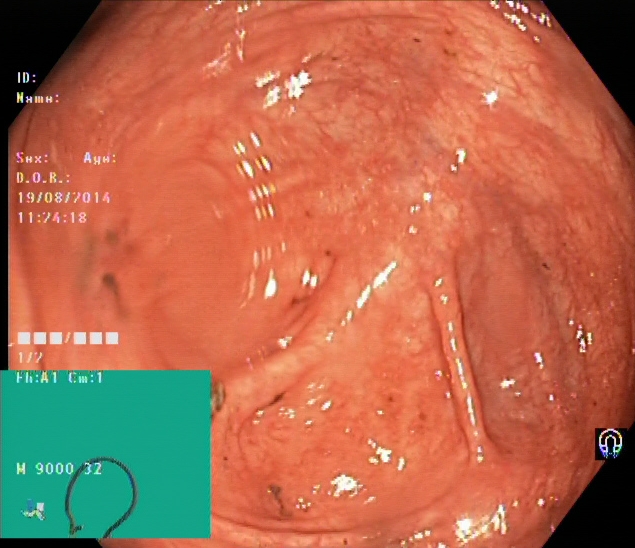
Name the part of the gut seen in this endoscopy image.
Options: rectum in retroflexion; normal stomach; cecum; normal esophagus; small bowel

cecum